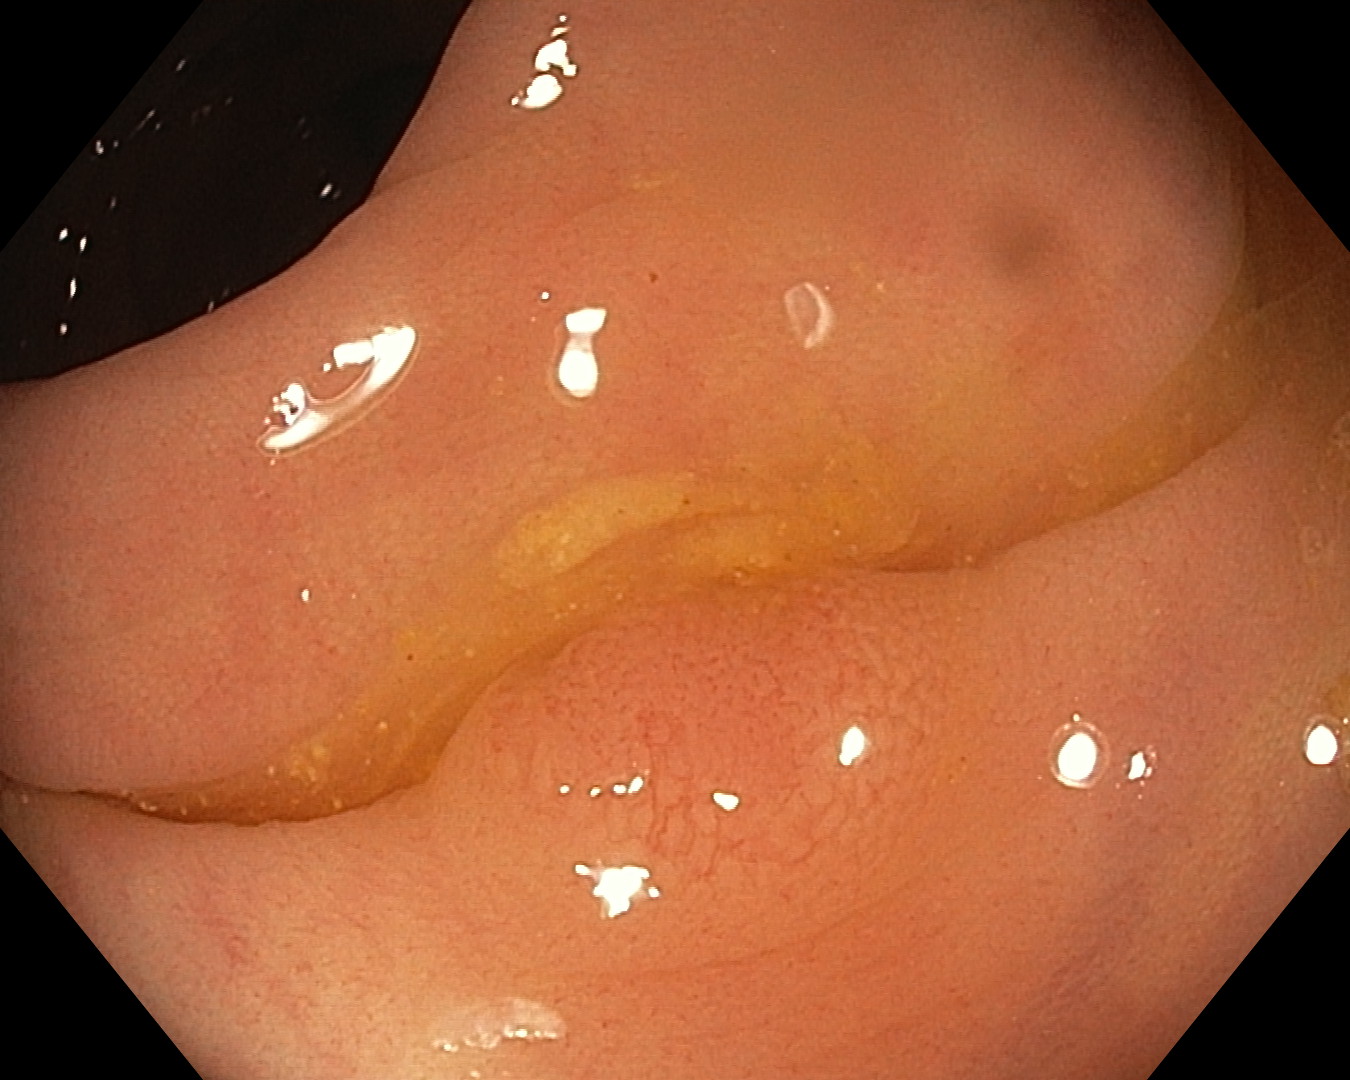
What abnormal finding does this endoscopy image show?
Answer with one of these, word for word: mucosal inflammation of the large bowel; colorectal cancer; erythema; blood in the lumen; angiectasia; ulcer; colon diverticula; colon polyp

colon polyp